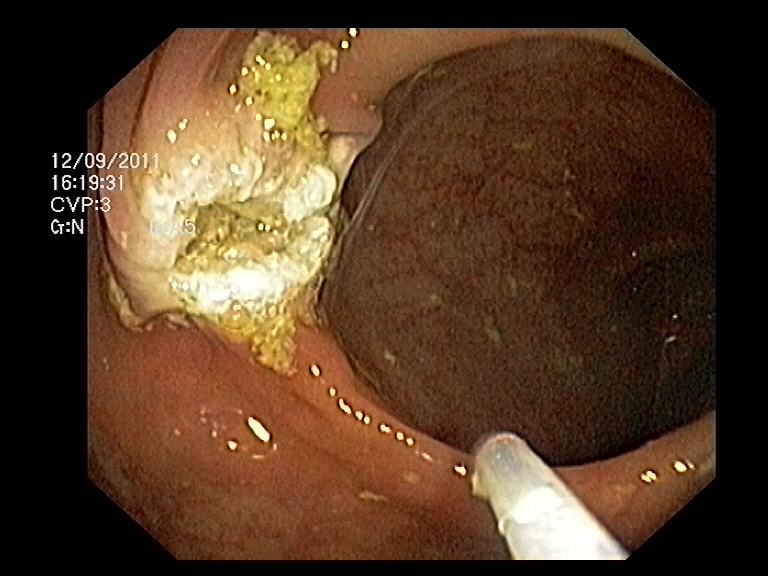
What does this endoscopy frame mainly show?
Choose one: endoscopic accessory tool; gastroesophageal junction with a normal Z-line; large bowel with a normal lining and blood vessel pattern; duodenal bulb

endoscopic accessory tool